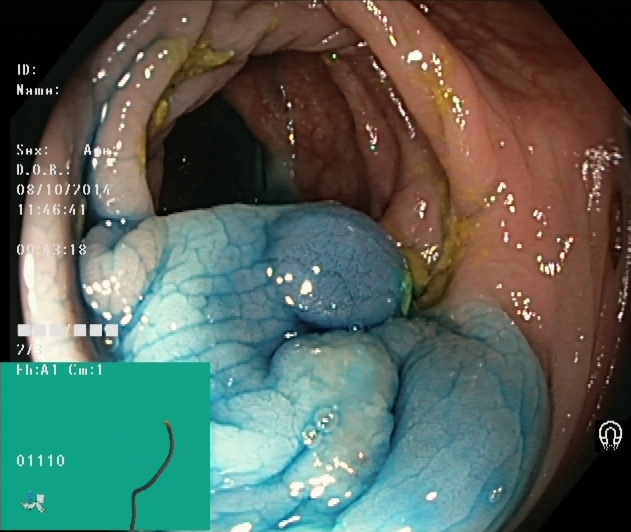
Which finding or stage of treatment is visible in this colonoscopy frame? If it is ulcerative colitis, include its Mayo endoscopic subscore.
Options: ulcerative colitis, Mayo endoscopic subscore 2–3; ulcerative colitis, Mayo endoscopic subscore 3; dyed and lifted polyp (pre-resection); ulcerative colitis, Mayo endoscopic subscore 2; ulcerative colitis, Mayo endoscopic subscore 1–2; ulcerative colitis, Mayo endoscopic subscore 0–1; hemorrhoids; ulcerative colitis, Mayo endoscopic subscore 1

dyed and lifted polyp (pre-resection)